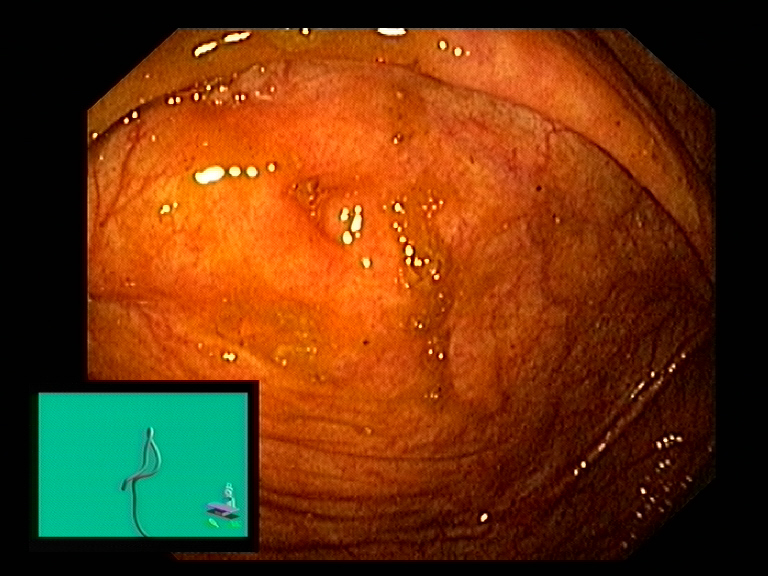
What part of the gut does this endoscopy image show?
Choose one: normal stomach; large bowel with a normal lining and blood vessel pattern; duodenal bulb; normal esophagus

large bowel with a normal lining and blood vessel pattern